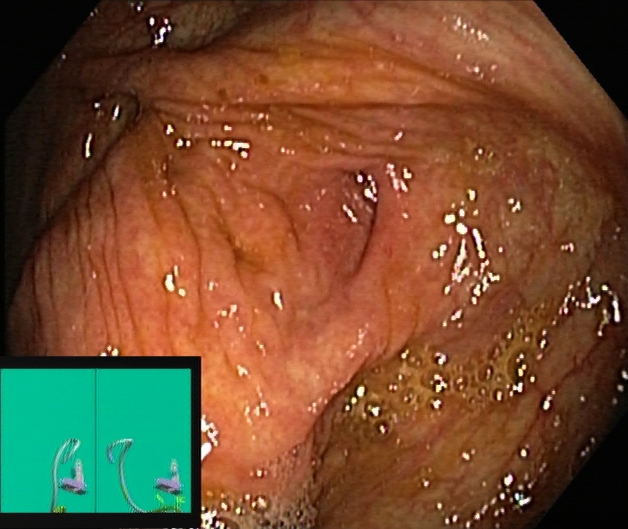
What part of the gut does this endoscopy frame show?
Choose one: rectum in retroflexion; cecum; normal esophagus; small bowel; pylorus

cecum